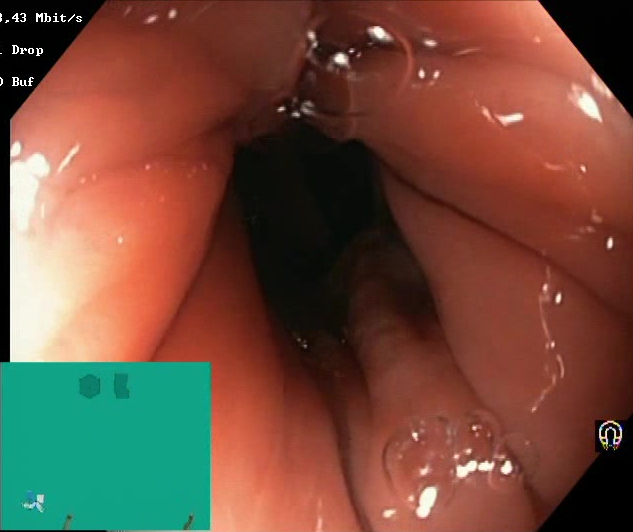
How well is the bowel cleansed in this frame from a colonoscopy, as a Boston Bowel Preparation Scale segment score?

Boston Bowel Preparation Scale score 2–3 (adequate preparation)